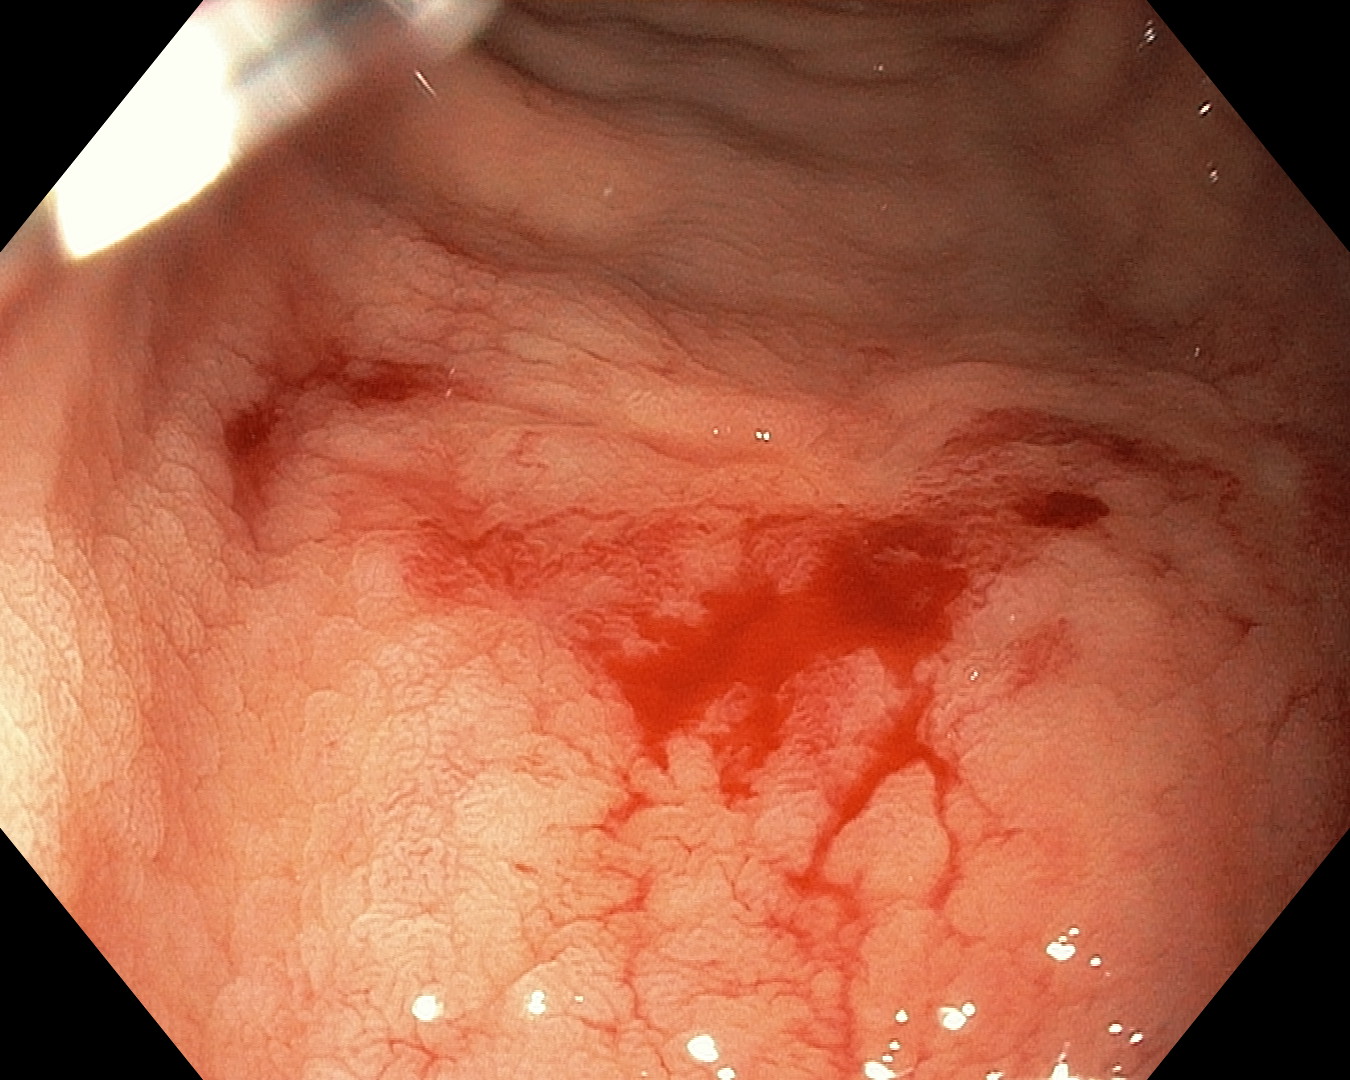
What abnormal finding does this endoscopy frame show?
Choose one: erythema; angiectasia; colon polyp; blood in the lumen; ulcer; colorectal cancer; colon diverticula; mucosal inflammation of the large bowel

blood in the lumen